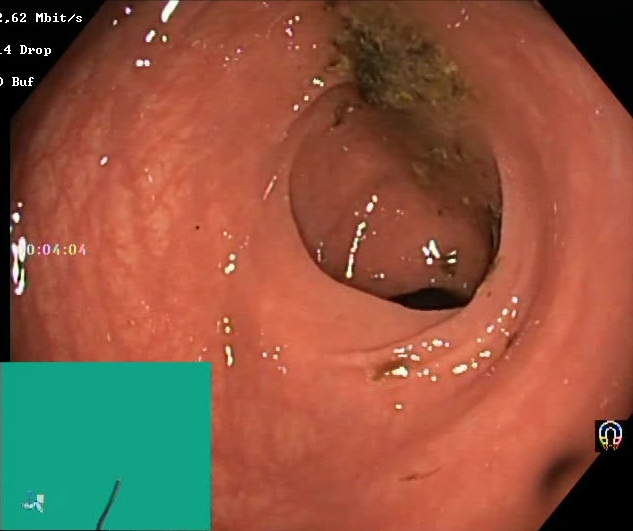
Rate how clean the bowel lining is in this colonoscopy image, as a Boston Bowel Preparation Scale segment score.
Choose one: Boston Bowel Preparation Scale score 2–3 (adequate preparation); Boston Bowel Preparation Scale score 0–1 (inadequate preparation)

Boston Bowel Preparation Scale score 0–1 (inadequate preparation)